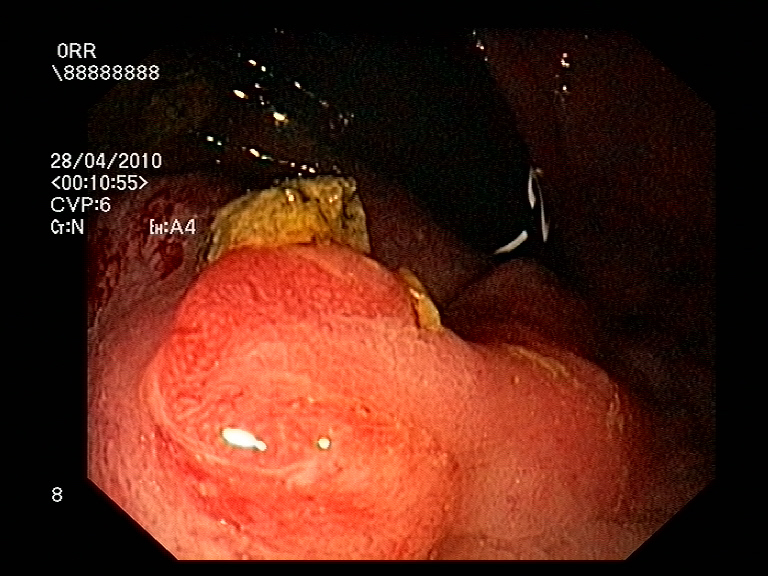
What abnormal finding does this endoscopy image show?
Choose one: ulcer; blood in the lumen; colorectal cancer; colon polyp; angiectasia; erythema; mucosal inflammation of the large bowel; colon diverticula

colon polyp